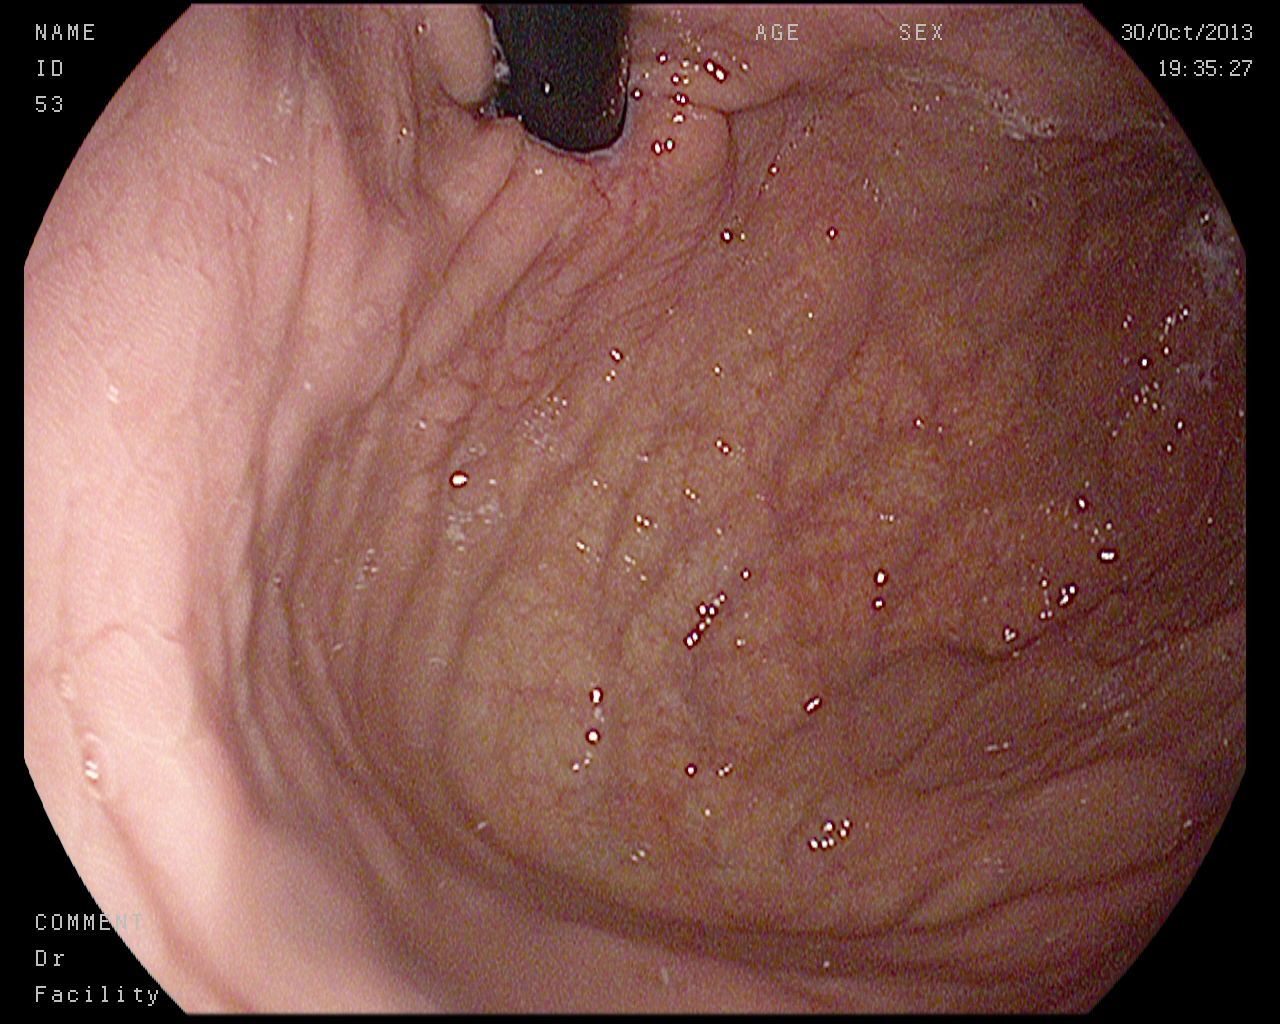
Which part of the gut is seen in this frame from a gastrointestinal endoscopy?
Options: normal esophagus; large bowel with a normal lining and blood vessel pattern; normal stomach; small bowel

normal stomach